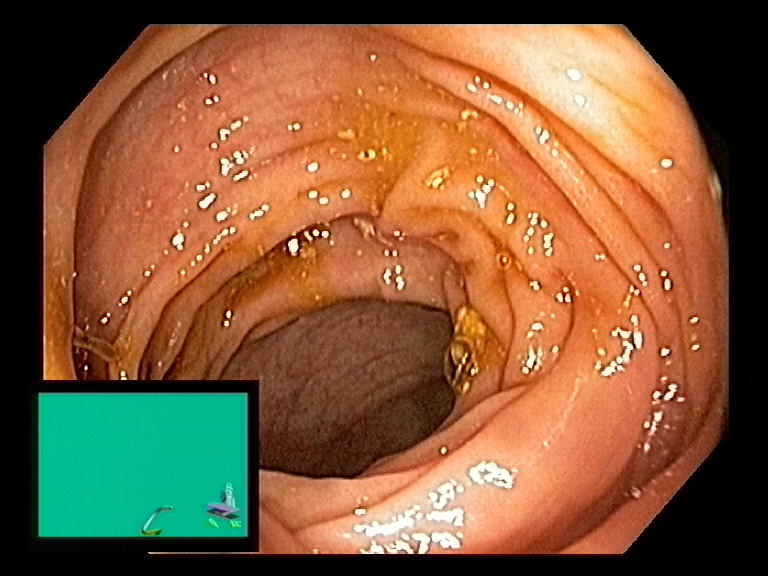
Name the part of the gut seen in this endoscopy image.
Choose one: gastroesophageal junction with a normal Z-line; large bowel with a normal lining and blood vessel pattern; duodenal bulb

large bowel with a normal lining and blood vessel pattern